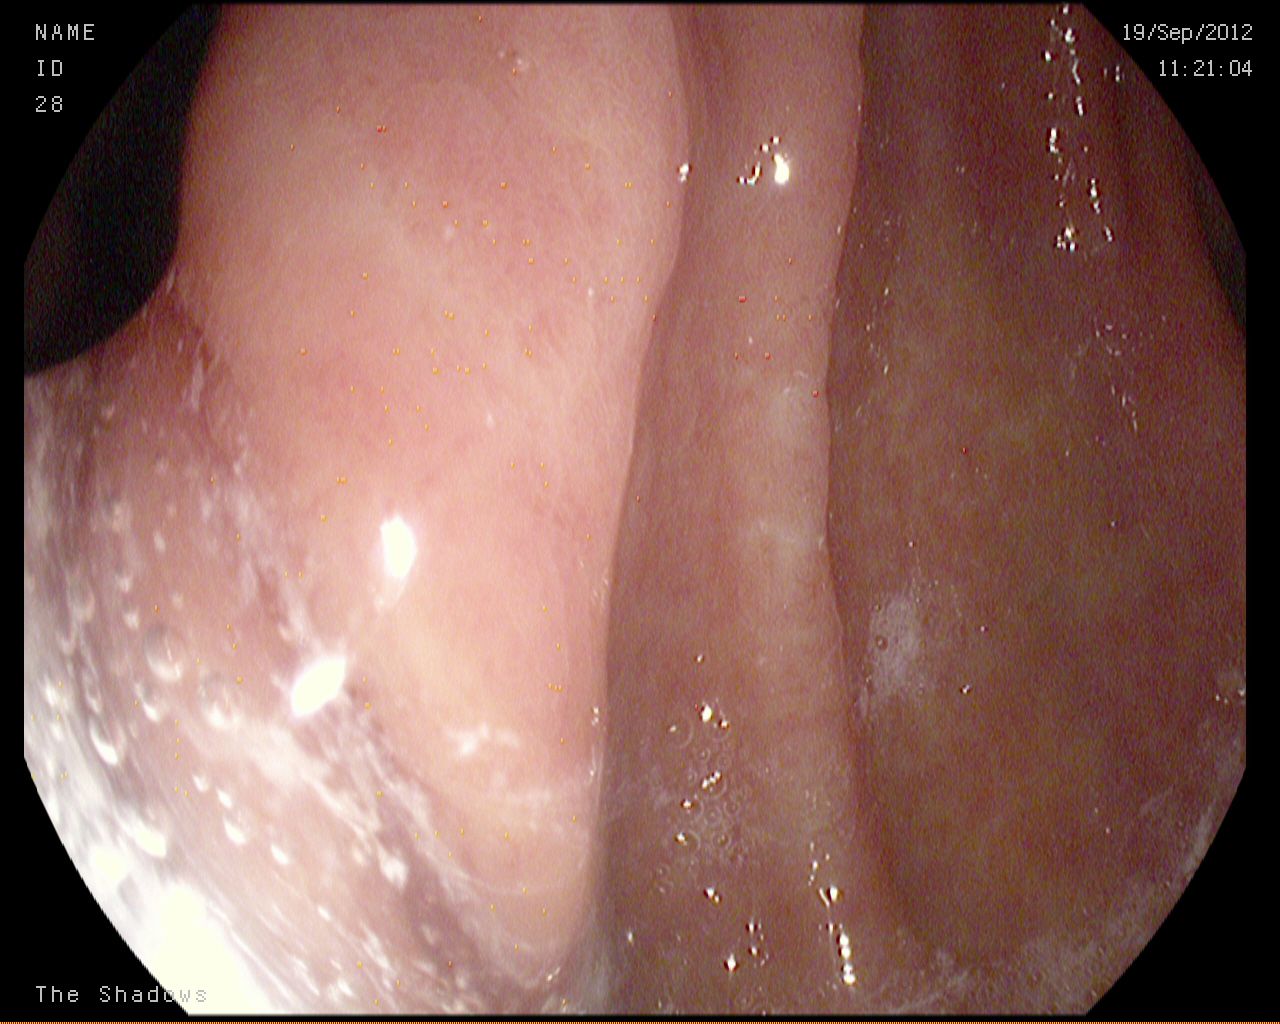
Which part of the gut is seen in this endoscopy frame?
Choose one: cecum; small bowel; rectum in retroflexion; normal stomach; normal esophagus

normal stomach